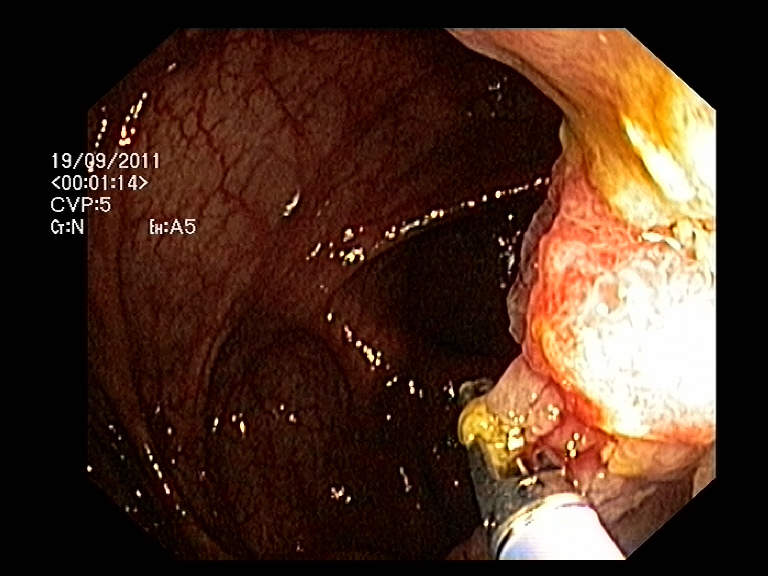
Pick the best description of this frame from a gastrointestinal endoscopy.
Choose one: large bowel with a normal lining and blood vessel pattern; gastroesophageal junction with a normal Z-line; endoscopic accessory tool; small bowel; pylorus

endoscopic accessory tool